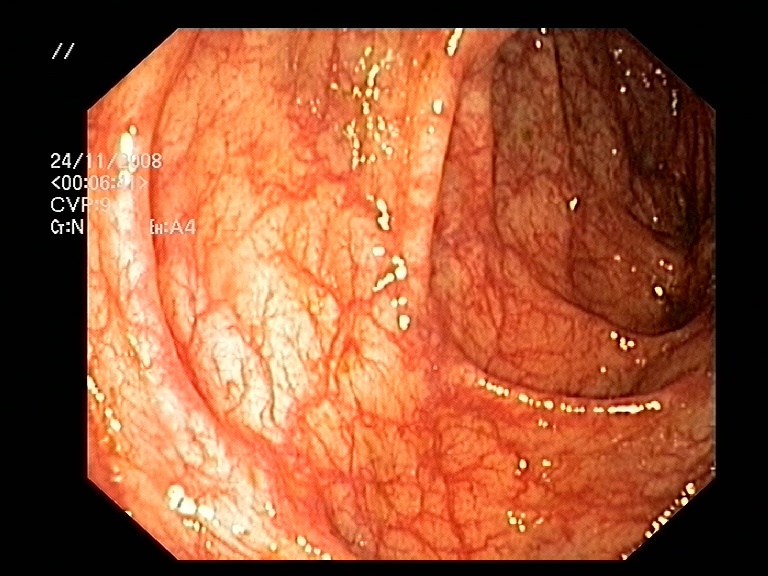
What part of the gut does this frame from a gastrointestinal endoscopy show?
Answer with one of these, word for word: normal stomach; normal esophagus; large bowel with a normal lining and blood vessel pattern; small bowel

large bowel with a normal lining and blood vessel pattern